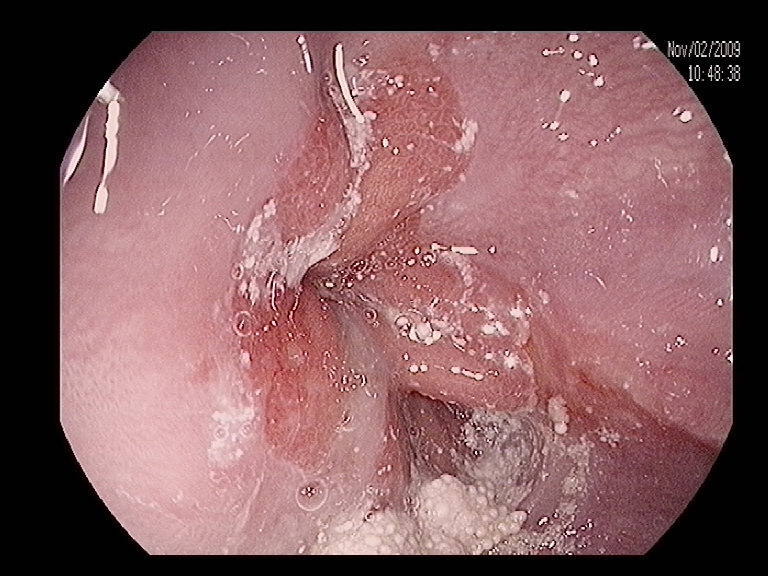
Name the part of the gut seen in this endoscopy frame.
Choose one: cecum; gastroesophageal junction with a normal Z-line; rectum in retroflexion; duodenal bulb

gastroesophageal junction with a normal Z-line